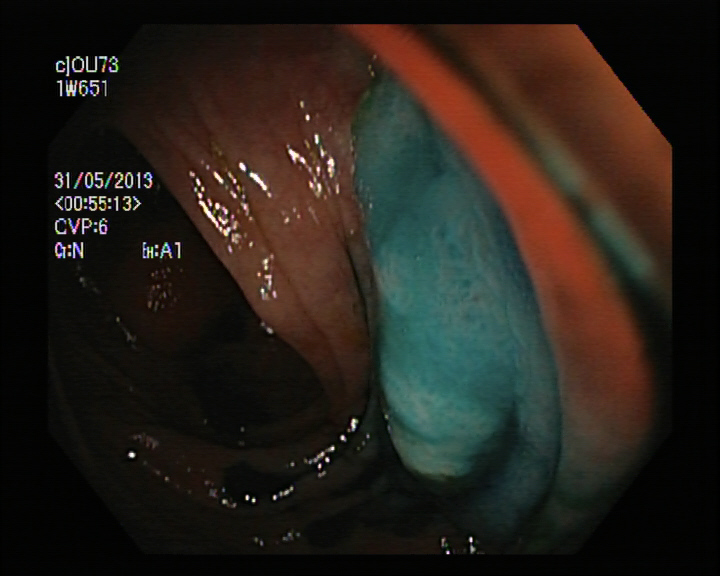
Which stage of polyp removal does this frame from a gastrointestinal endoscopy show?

dyed and lifted polyp (pre-resection)